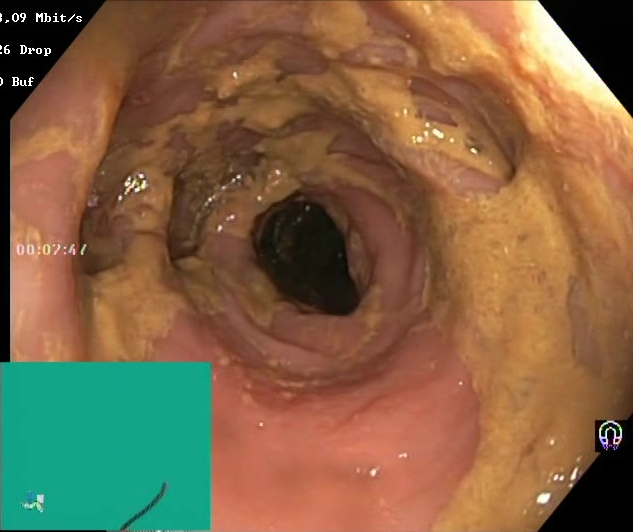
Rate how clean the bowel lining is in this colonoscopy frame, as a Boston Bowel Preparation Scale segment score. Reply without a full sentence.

Boston Bowel Preparation Scale score 0–1 (inadequate preparation)